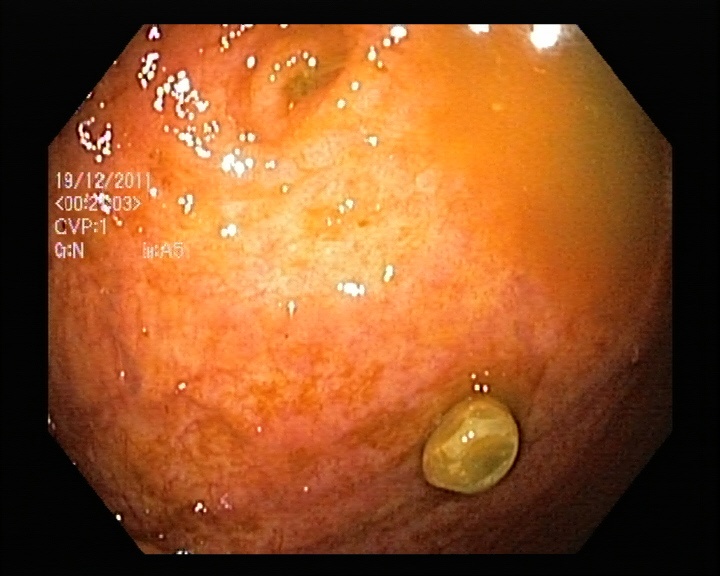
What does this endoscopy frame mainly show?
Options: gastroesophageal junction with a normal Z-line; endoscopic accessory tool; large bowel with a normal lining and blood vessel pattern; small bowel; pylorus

large bowel with a normal lining and blood vessel pattern